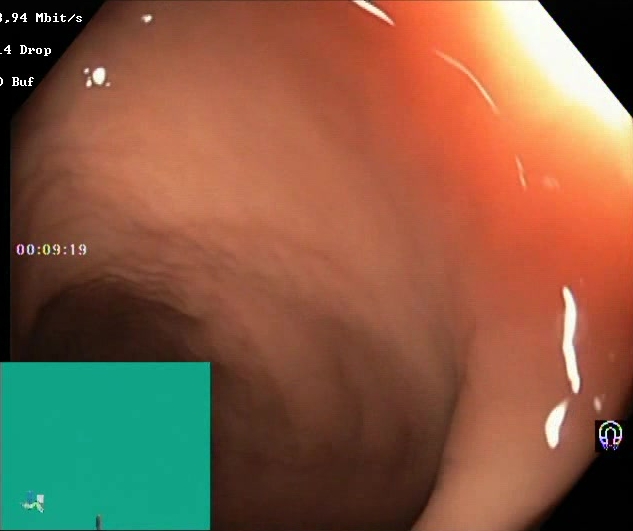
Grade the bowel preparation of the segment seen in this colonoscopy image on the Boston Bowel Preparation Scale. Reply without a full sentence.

Boston Bowel Preparation Scale score 2–3 (adequate preparation)